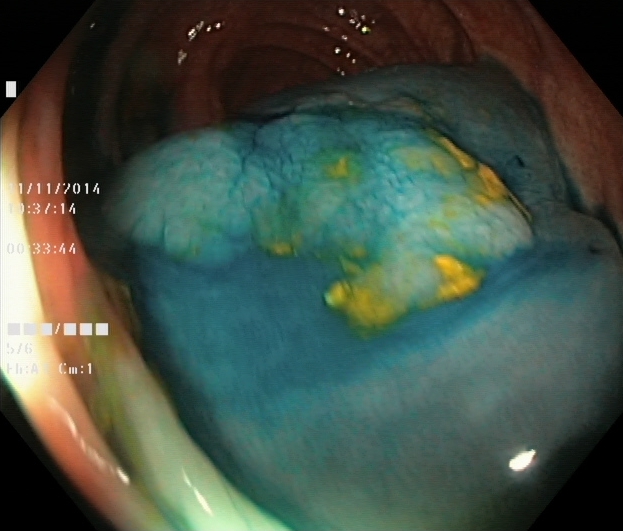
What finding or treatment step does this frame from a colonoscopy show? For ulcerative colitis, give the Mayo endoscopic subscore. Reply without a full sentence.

dyed and lifted polyp (pre-resection)